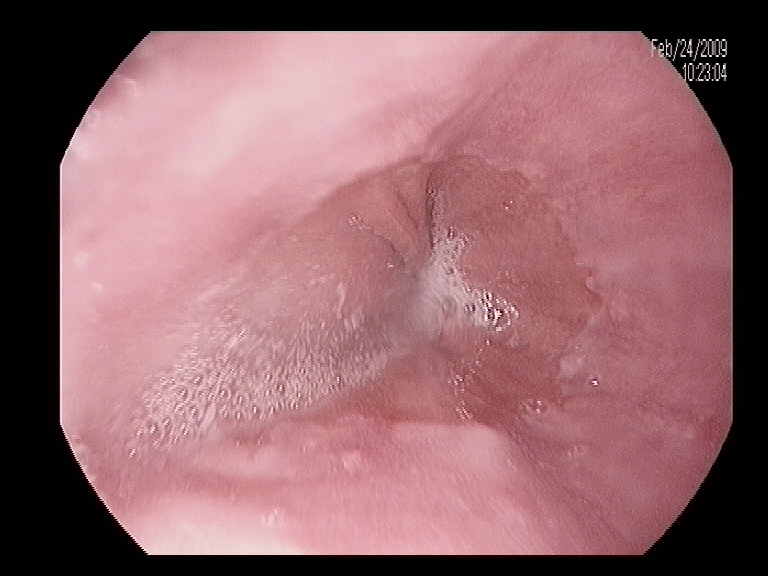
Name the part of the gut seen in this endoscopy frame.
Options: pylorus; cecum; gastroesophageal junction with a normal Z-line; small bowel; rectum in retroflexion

gastroesophageal junction with a normal Z-line